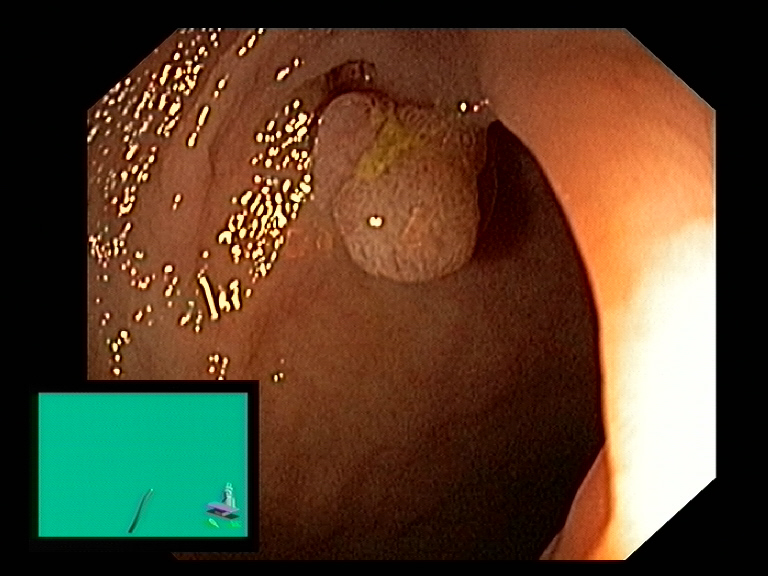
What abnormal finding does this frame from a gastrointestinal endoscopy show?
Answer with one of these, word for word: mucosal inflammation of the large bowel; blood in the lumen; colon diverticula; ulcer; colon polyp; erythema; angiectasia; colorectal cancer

colon polyp